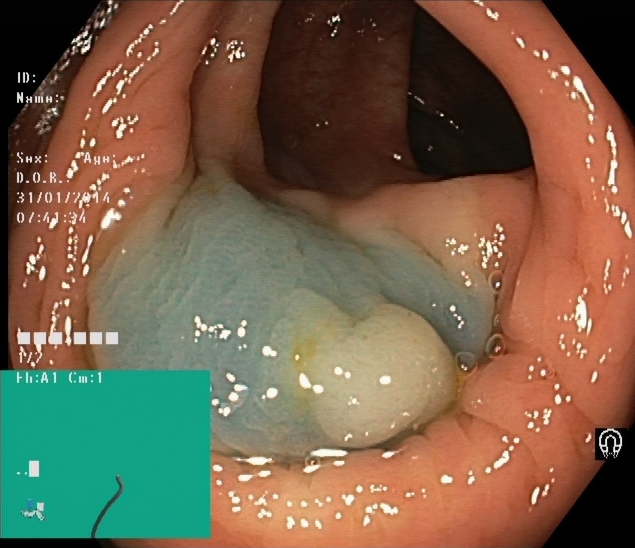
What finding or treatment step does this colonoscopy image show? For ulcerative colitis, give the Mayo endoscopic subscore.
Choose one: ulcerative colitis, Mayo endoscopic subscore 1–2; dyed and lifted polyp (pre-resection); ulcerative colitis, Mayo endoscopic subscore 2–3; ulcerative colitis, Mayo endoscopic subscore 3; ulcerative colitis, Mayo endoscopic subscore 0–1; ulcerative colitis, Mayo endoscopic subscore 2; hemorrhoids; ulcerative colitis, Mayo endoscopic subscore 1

dyed and lifted polyp (pre-resection)